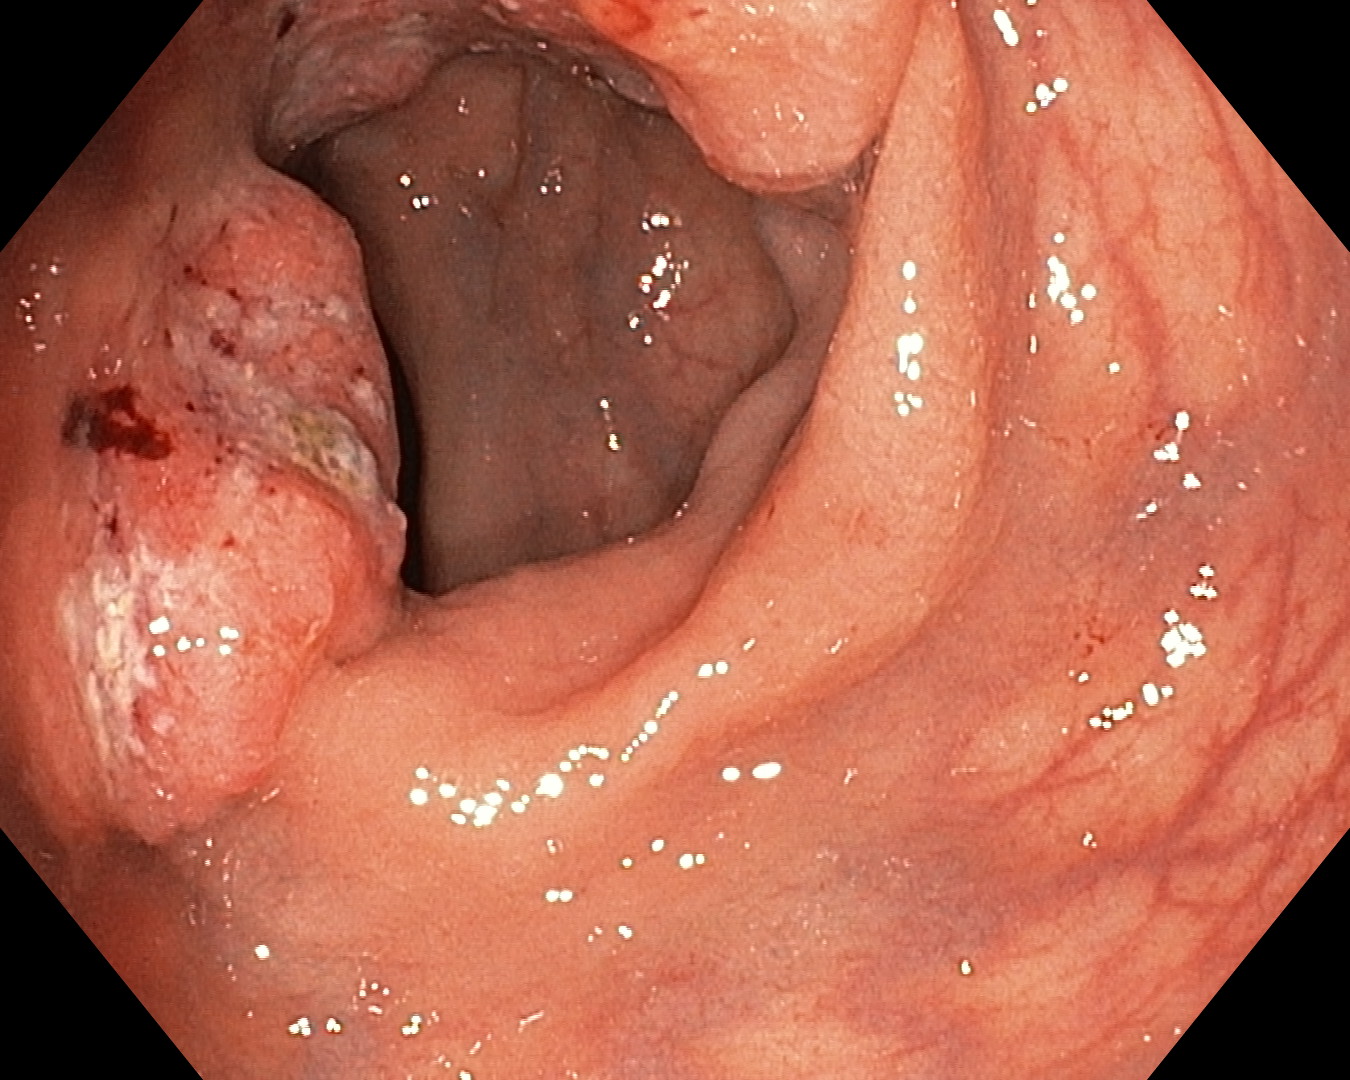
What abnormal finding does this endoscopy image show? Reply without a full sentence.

colorectal cancer